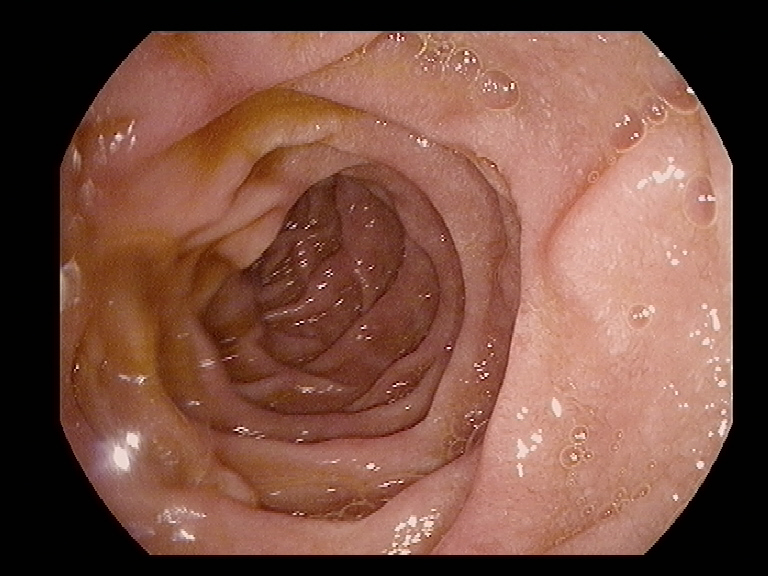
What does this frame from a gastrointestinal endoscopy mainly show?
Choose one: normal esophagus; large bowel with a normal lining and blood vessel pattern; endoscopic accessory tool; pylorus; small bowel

small bowel